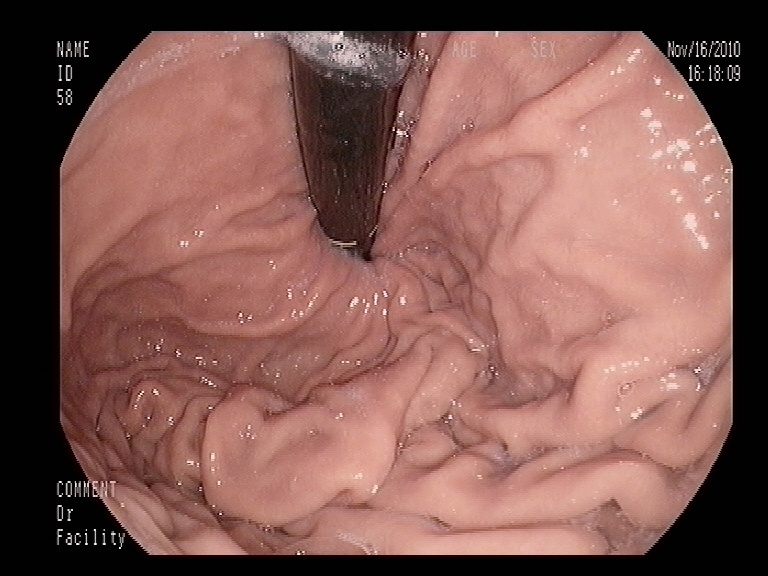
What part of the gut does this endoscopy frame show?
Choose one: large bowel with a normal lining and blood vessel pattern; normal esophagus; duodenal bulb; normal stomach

normal stomach